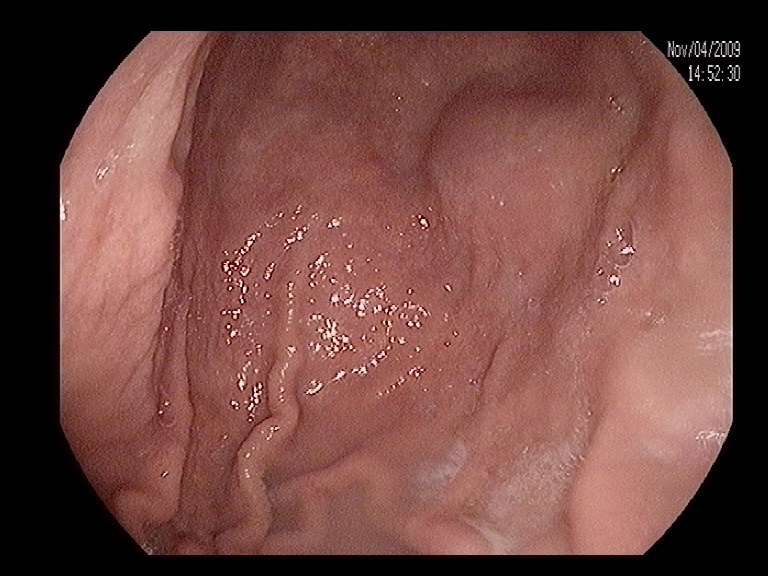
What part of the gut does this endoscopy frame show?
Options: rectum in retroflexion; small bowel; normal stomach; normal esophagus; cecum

normal stomach